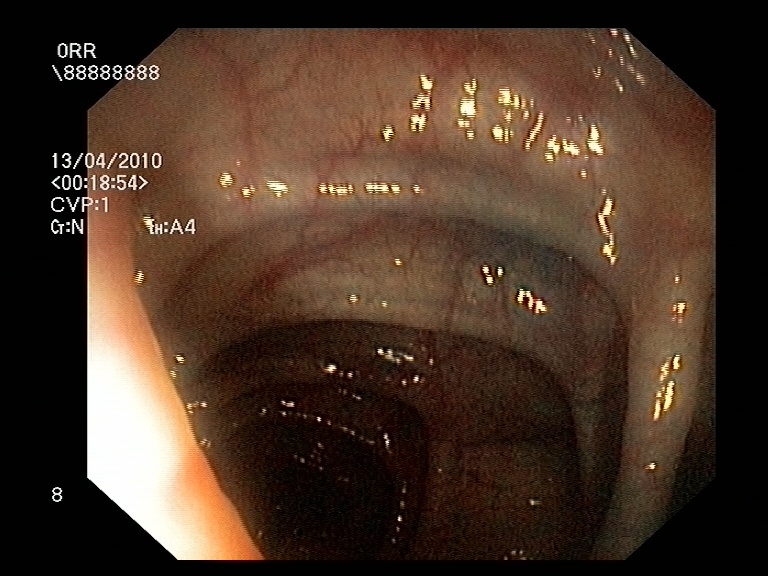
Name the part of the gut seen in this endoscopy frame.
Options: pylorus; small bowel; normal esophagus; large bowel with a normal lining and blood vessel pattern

large bowel with a normal lining and blood vessel pattern